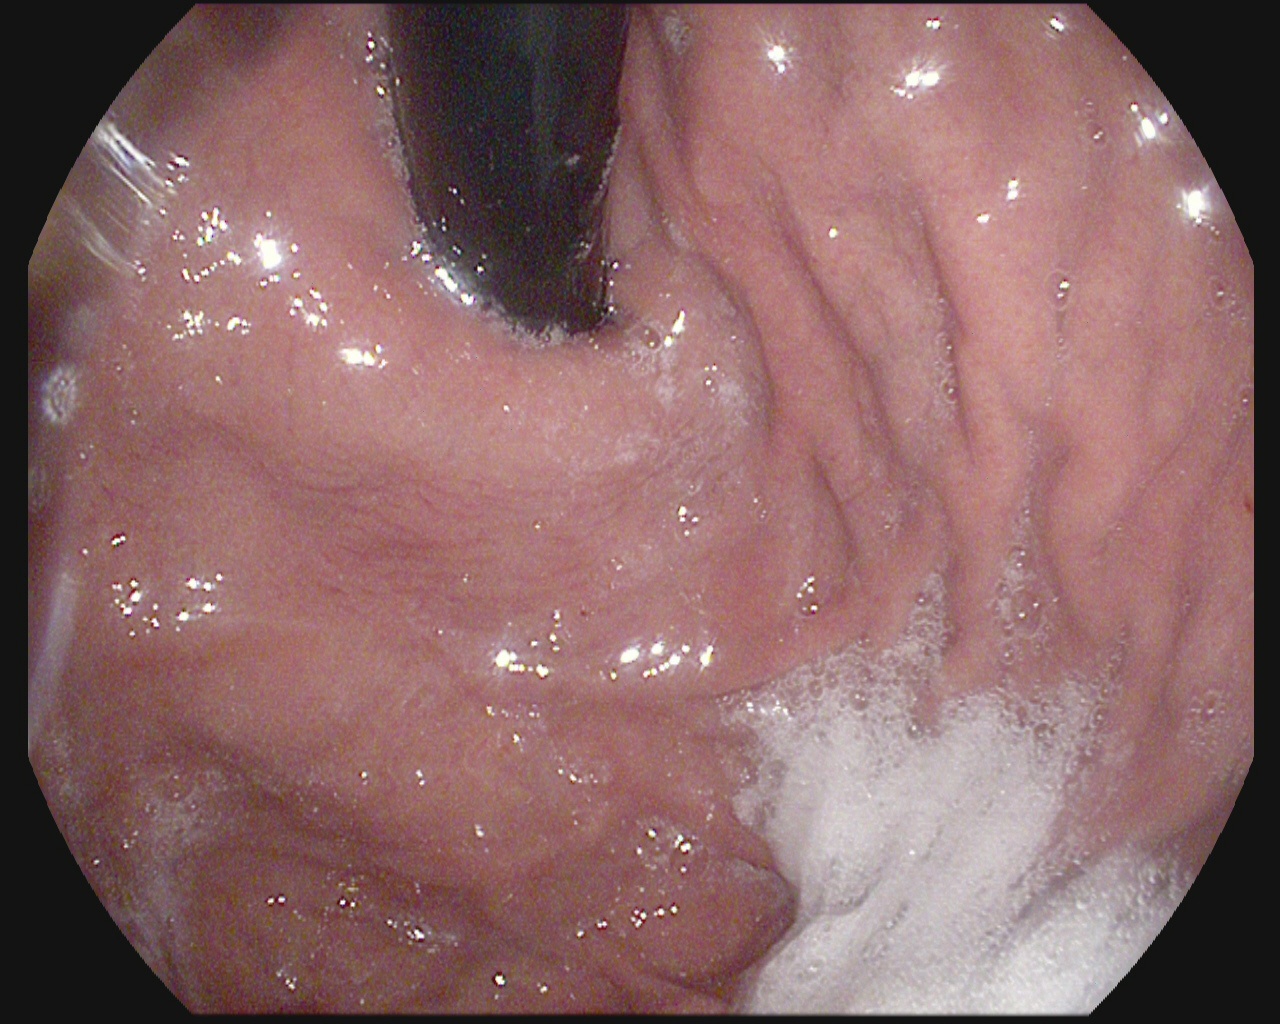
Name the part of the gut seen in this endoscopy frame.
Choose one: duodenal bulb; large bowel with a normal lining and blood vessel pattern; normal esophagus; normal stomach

normal stomach